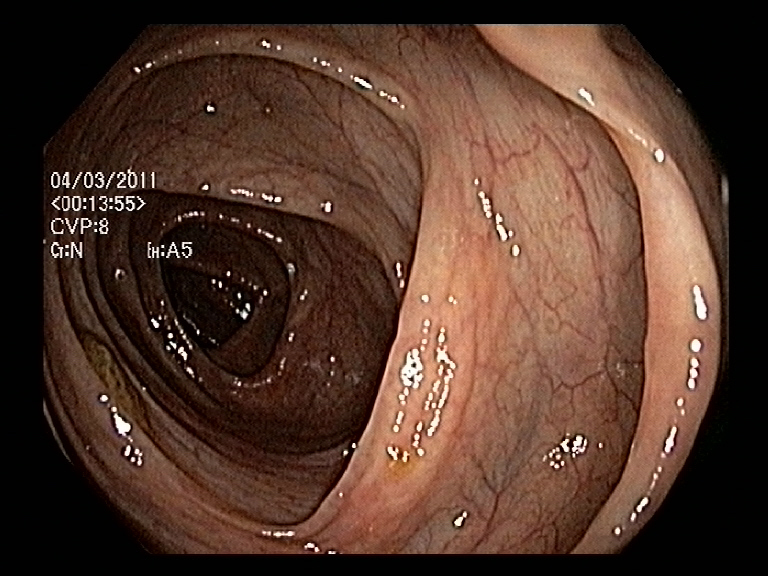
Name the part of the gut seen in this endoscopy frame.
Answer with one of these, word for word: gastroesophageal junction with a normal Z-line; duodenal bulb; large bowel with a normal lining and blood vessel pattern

large bowel with a normal lining and blood vessel pattern